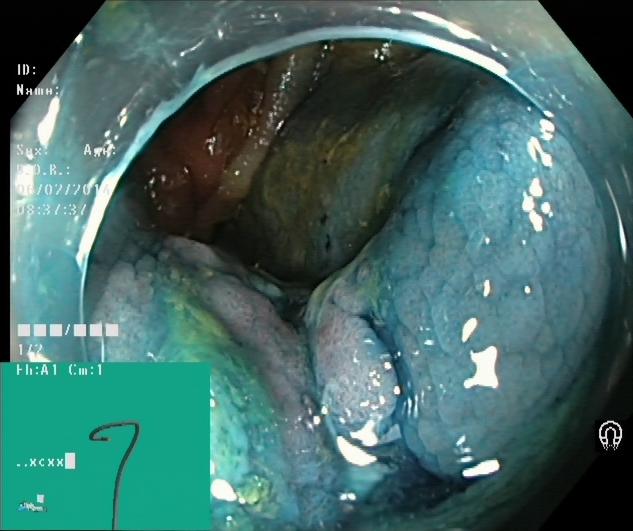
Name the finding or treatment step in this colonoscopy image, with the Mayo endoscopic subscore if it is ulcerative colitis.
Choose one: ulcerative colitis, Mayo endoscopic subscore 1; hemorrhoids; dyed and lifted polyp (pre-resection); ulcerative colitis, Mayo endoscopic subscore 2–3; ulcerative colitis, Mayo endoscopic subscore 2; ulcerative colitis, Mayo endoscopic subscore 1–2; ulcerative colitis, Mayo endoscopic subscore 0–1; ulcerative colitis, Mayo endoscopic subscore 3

dyed and lifted polyp (pre-resection)